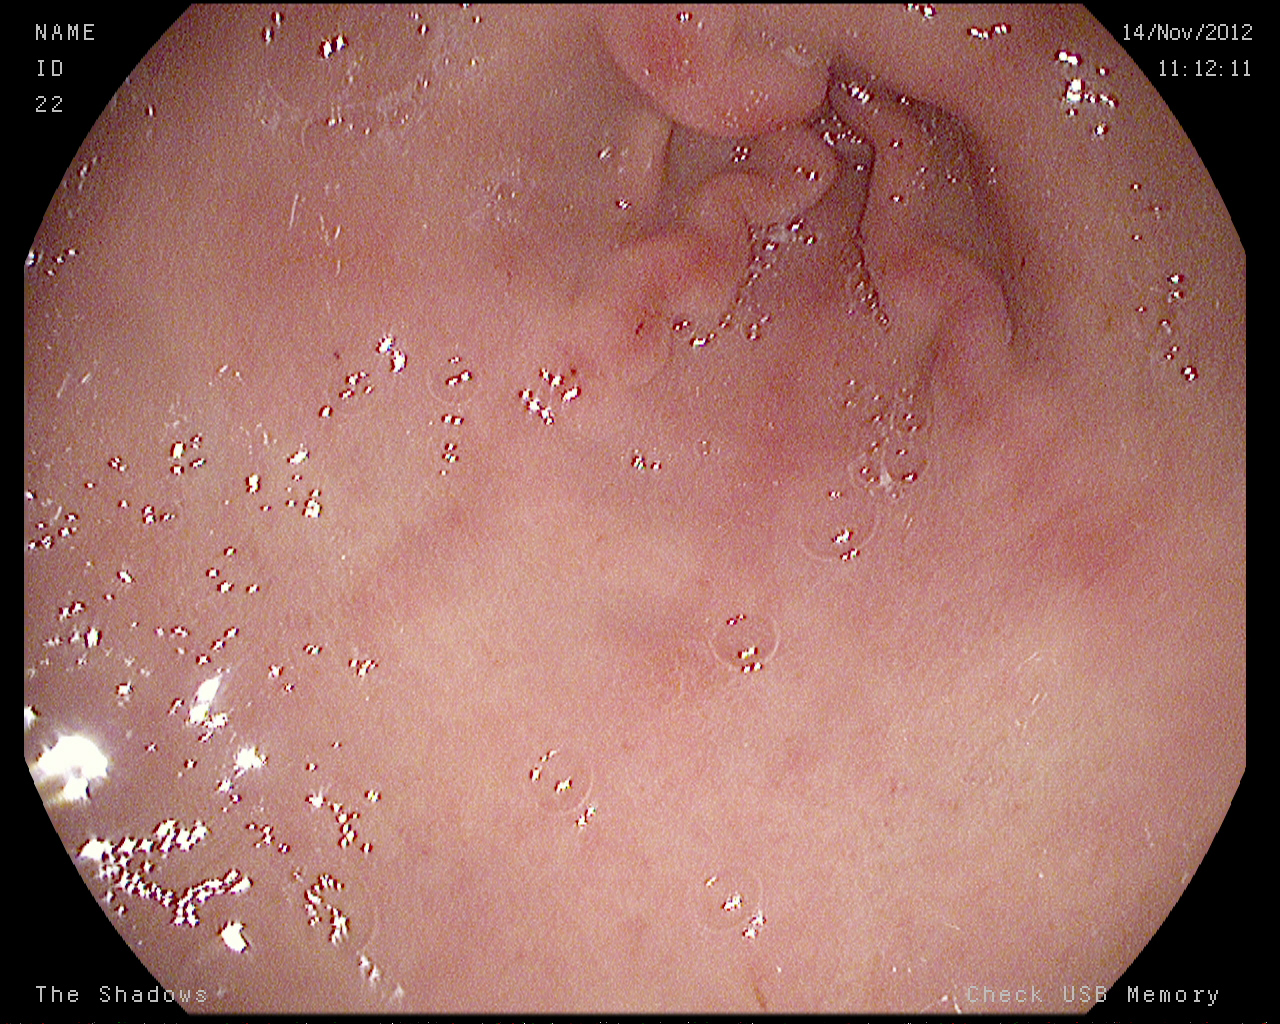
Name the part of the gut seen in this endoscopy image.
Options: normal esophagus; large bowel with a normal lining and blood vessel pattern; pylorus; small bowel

pylorus